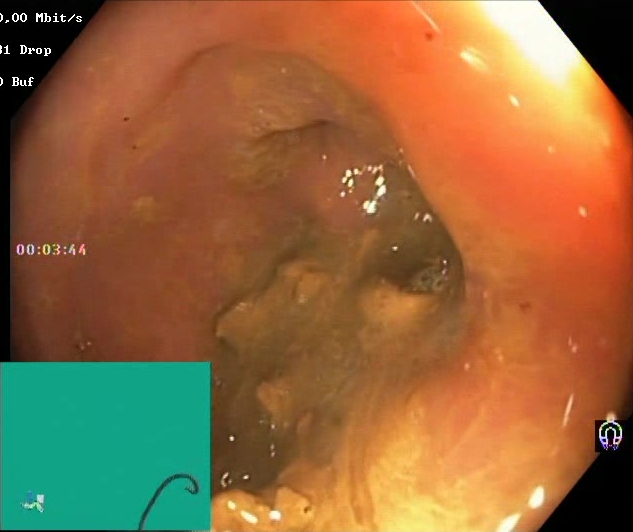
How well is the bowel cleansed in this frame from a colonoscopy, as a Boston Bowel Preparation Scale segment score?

Boston Bowel Preparation Scale score 0–1 (inadequate preparation)